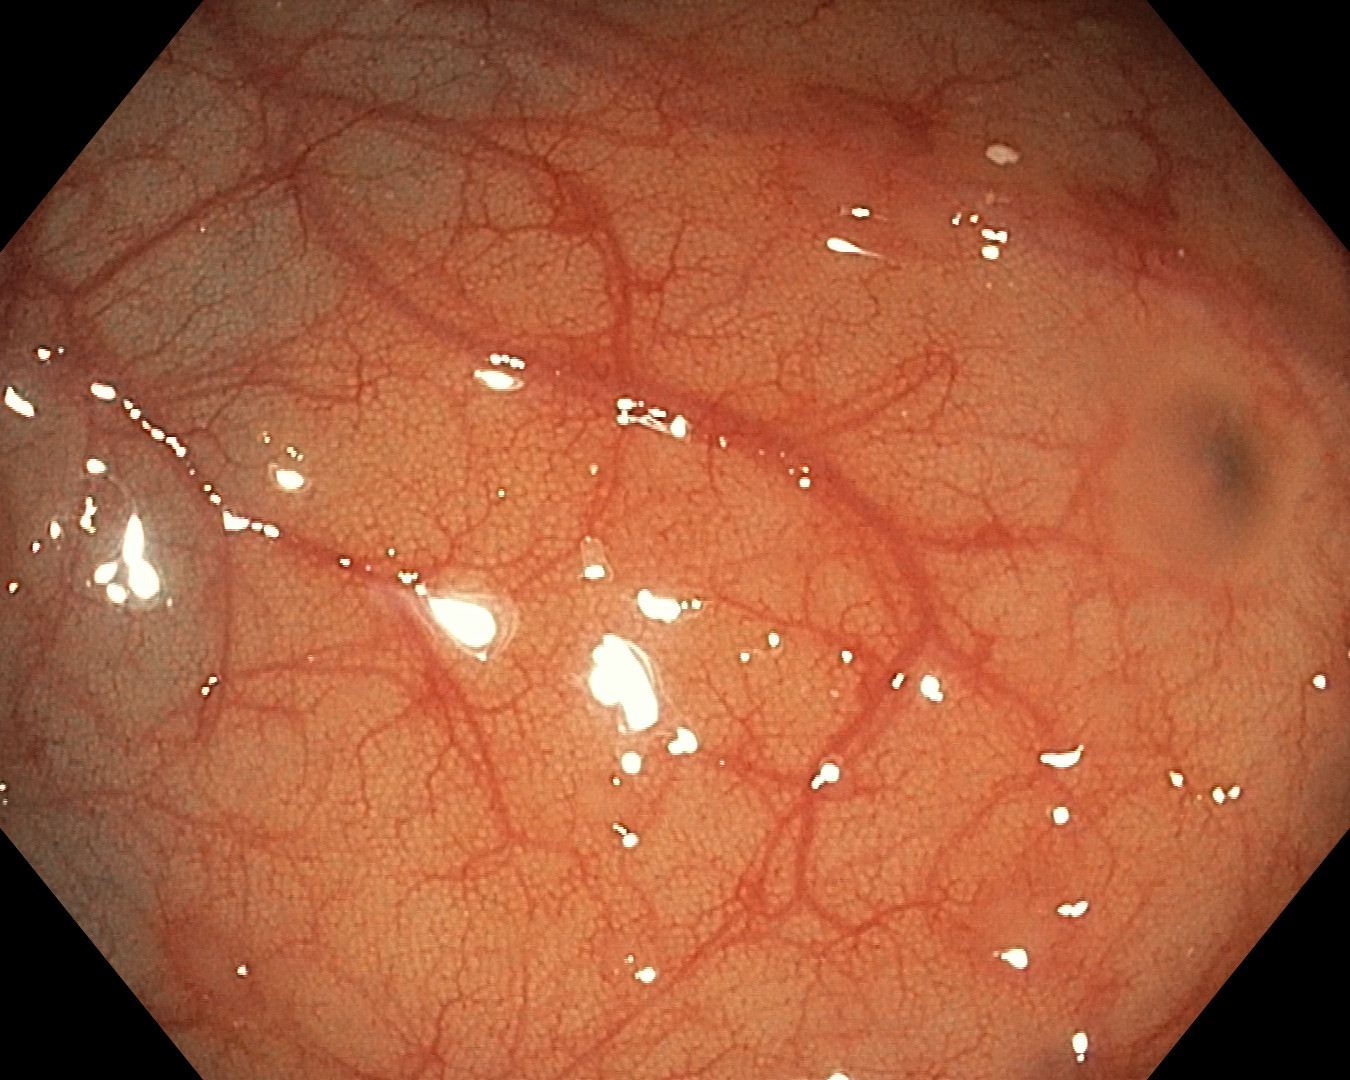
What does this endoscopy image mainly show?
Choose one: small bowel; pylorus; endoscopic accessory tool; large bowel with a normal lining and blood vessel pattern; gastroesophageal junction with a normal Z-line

large bowel with a normal lining and blood vessel pattern